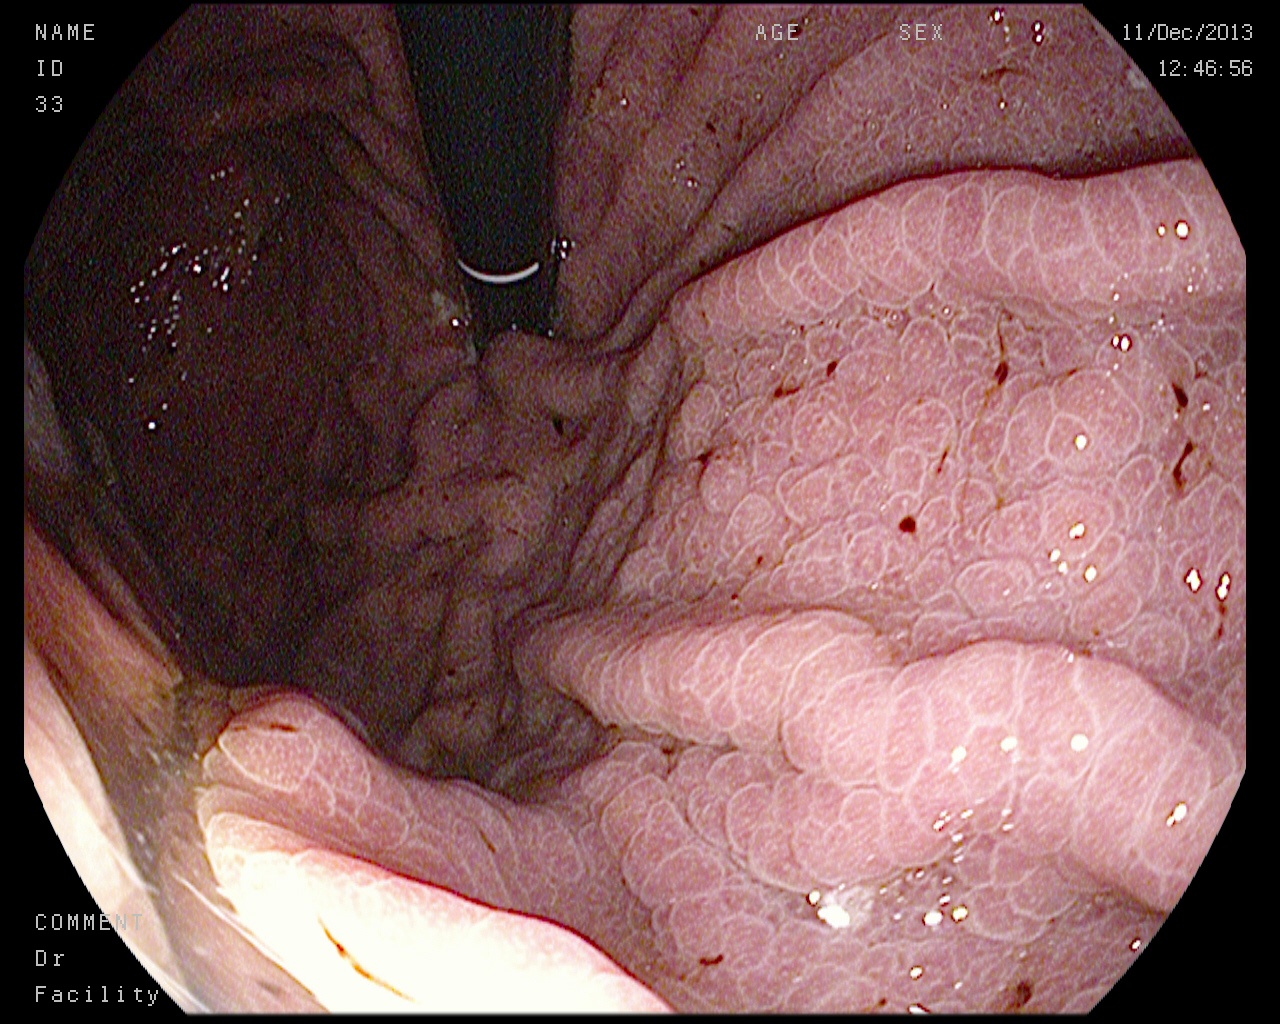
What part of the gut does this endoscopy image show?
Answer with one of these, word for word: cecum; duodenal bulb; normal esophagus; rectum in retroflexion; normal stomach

normal stomach